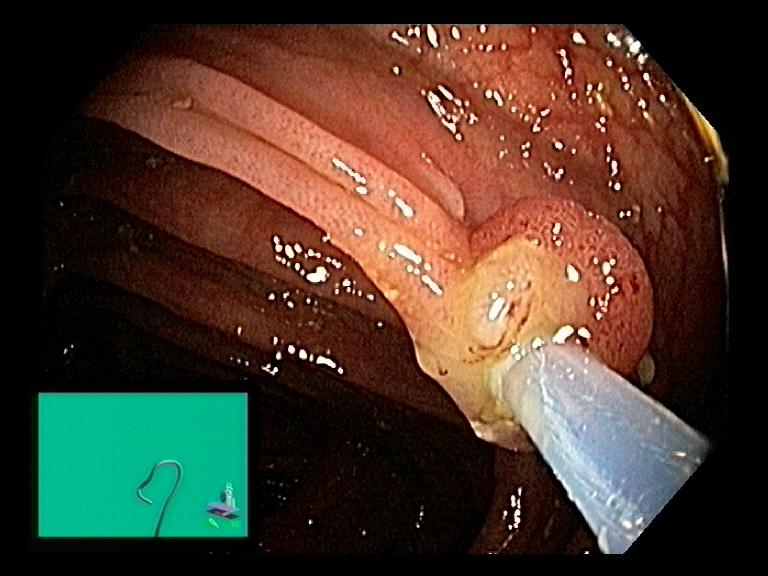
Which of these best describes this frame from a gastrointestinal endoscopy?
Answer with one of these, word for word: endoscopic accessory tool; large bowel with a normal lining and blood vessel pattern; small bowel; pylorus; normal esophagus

endoscopic accessory tool